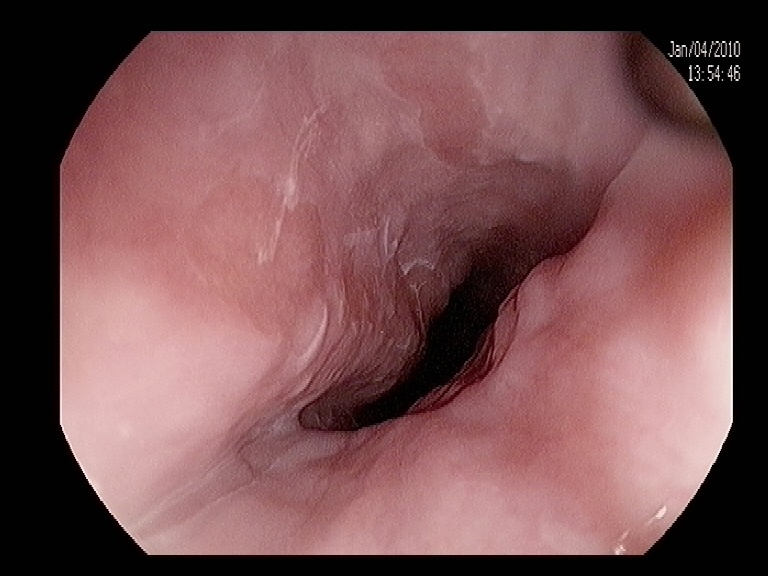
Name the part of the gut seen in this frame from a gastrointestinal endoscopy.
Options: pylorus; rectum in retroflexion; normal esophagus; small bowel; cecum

normal esophagus